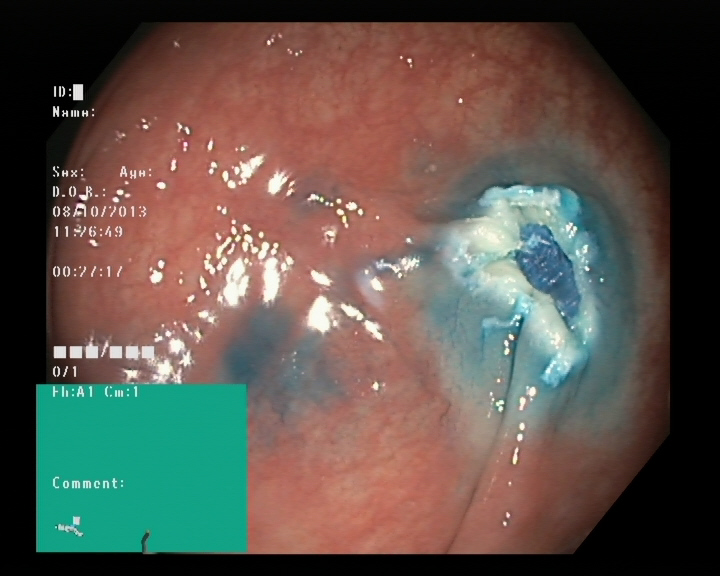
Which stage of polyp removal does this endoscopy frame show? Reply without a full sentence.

dyed resection margin (post-polypectomy)